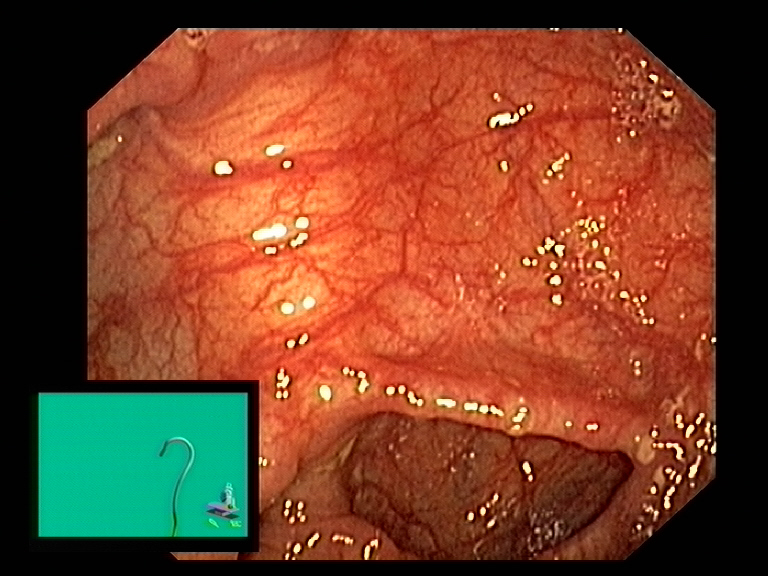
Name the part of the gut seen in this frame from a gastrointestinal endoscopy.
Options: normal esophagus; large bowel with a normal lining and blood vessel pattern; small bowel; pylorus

large bowel with a normal lining and blood vessel pattern